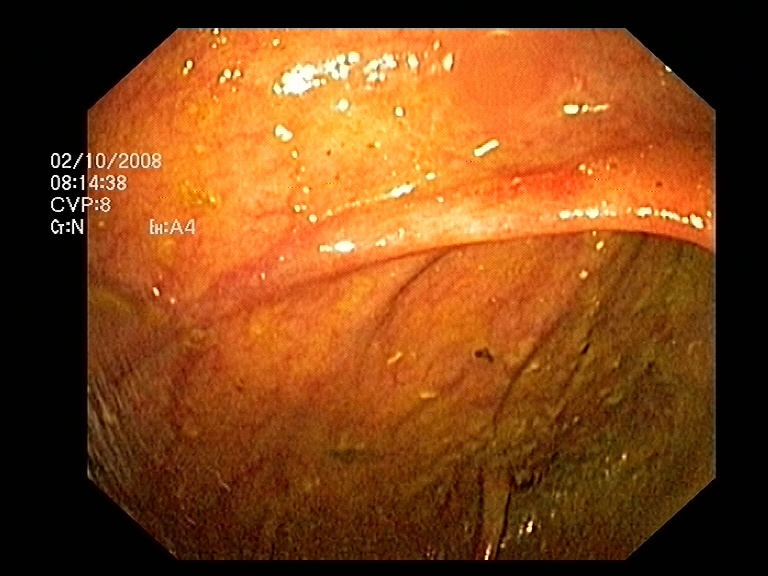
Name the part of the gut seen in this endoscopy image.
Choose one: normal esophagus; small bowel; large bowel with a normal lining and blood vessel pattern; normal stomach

large bowel with a normal lining and blood vessel pattern